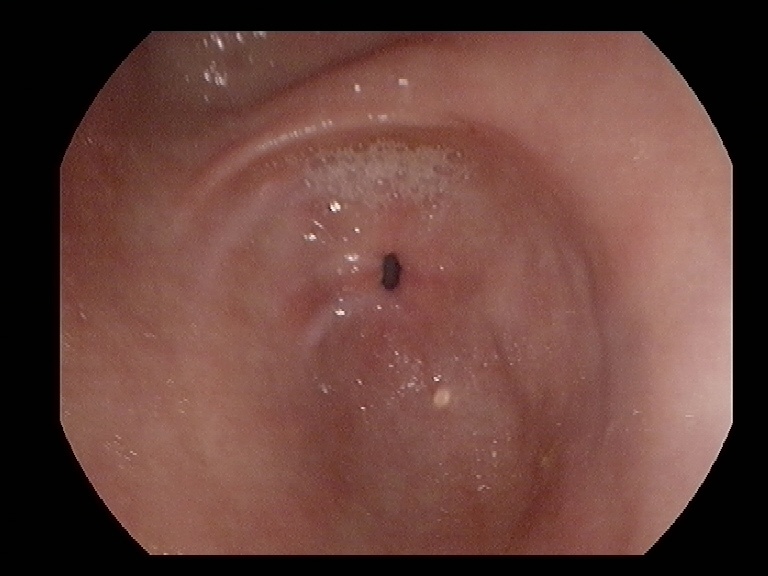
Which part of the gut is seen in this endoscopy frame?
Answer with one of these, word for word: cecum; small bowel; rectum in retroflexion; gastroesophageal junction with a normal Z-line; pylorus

pylorus